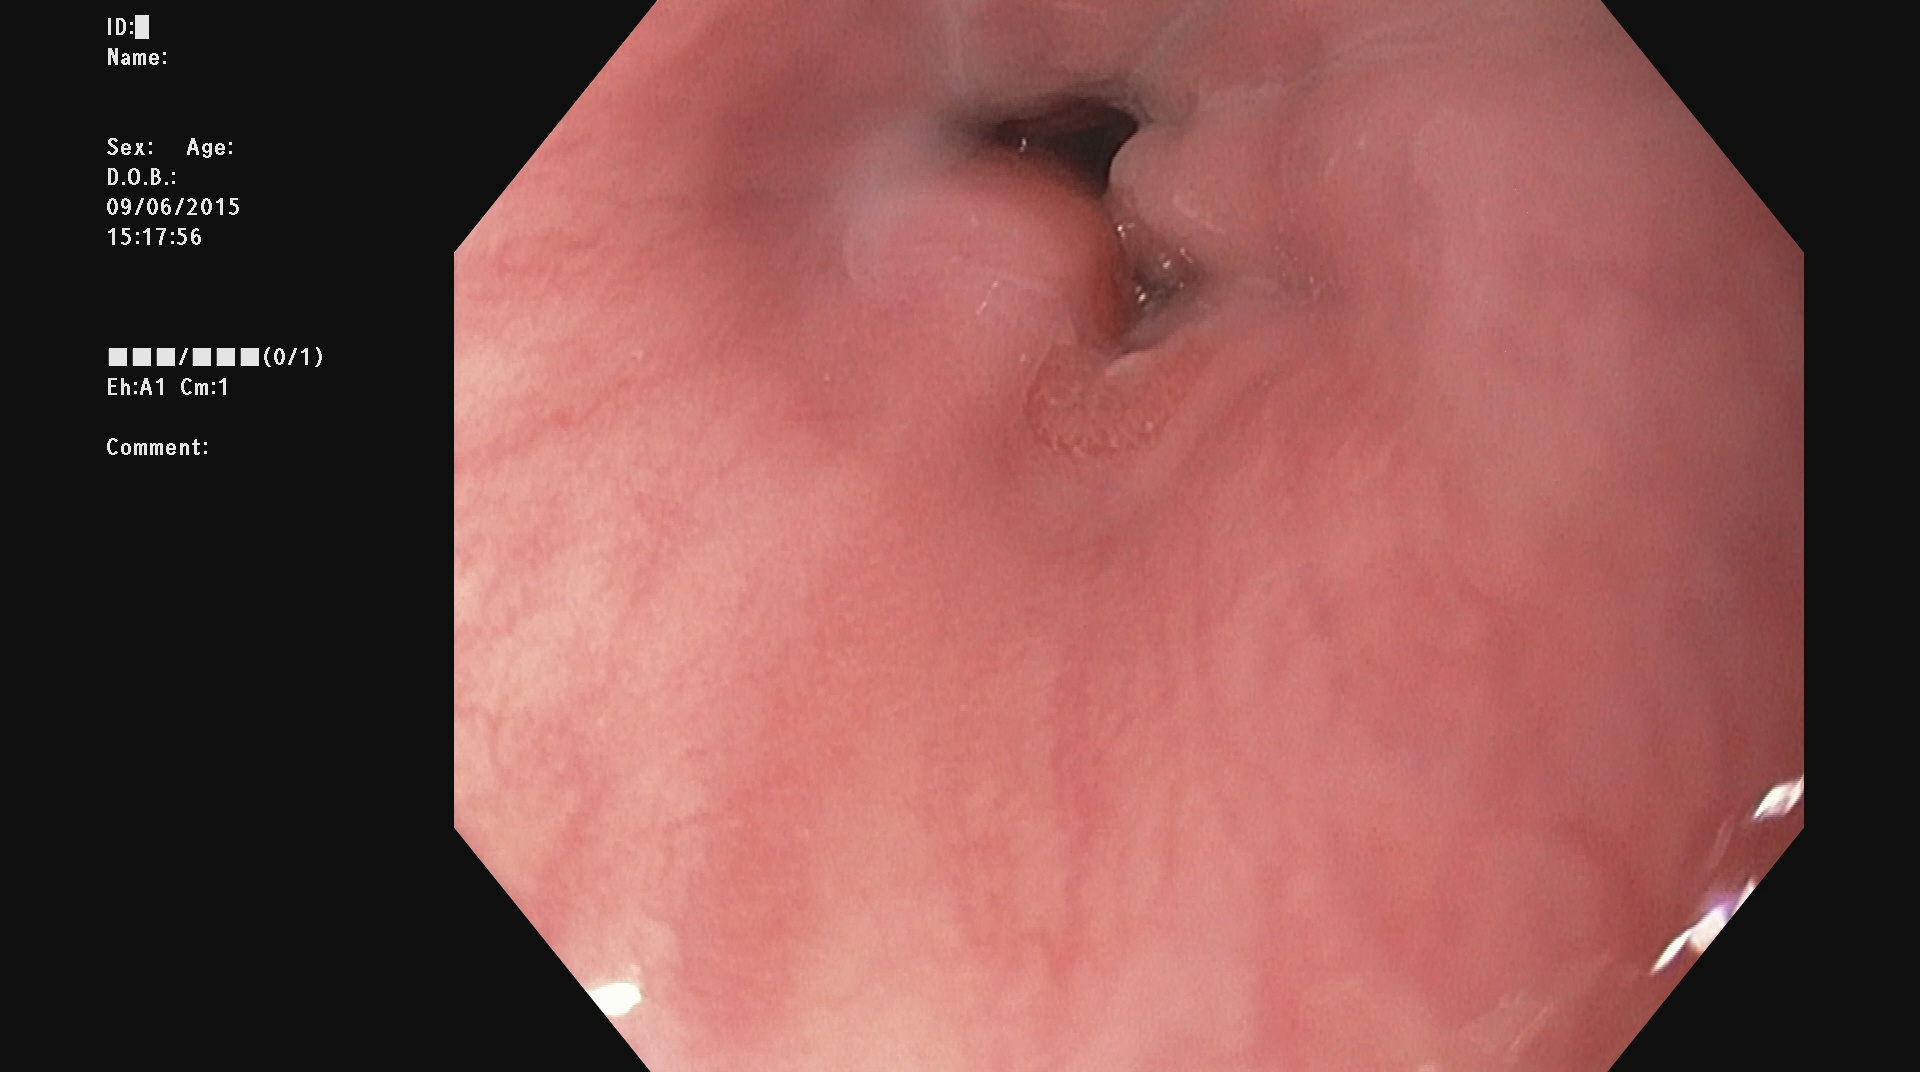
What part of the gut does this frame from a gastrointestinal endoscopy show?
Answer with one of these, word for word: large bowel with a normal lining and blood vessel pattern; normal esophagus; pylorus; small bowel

normal esophagus